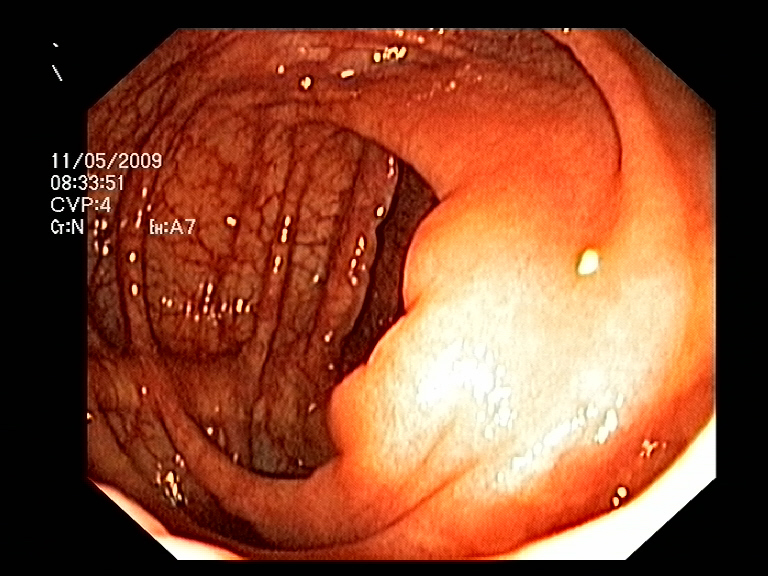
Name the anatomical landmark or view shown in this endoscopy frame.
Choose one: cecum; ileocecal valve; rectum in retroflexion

ileocecal valve